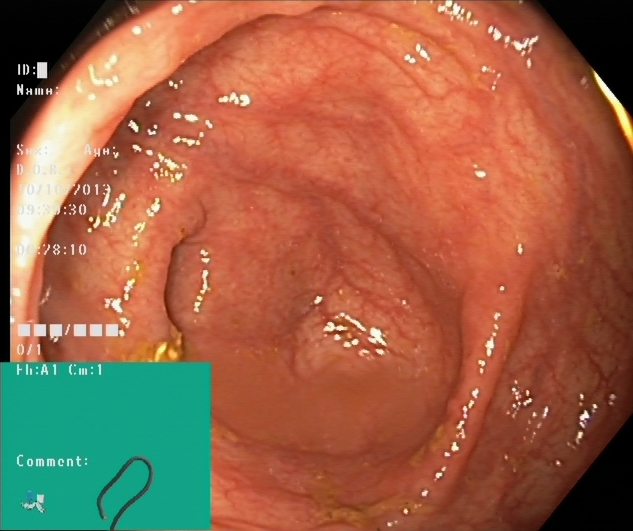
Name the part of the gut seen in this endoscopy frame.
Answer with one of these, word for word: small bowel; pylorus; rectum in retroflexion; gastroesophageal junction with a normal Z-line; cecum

cecum